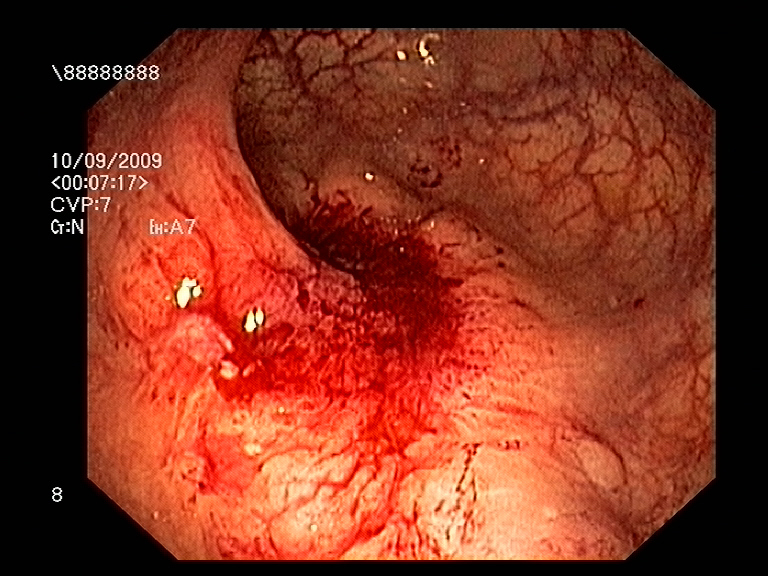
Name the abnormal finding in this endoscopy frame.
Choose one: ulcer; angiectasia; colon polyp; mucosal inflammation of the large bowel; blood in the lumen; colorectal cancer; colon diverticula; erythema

blood in the lumen